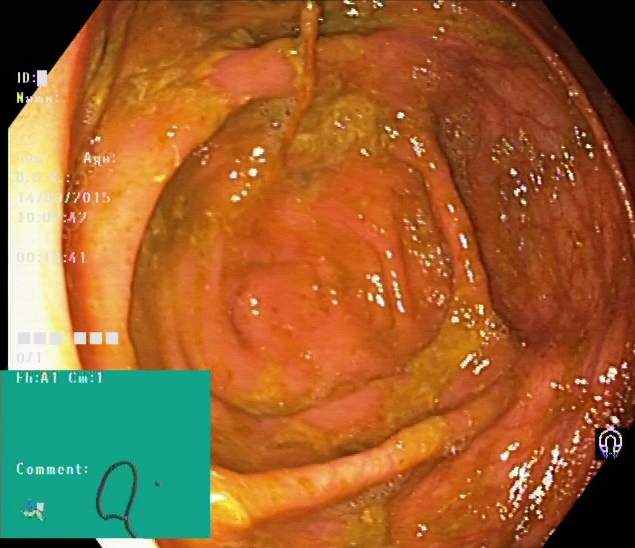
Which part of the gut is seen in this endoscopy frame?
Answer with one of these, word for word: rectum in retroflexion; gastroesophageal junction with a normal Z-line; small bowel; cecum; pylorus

cecum